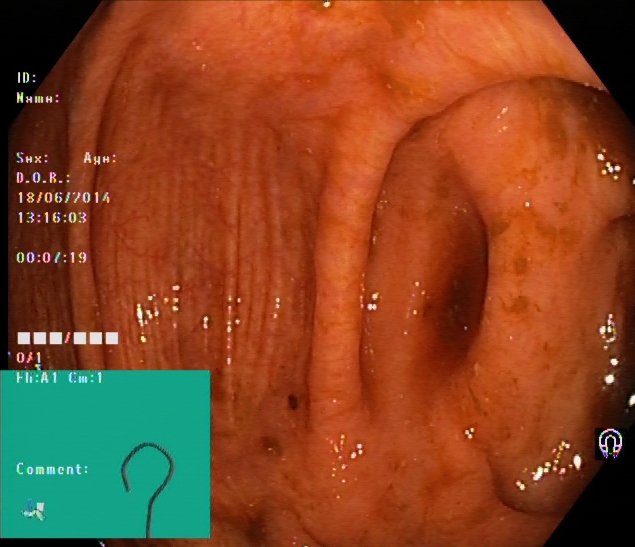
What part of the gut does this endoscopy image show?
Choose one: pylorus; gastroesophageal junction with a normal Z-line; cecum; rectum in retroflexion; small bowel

cecum